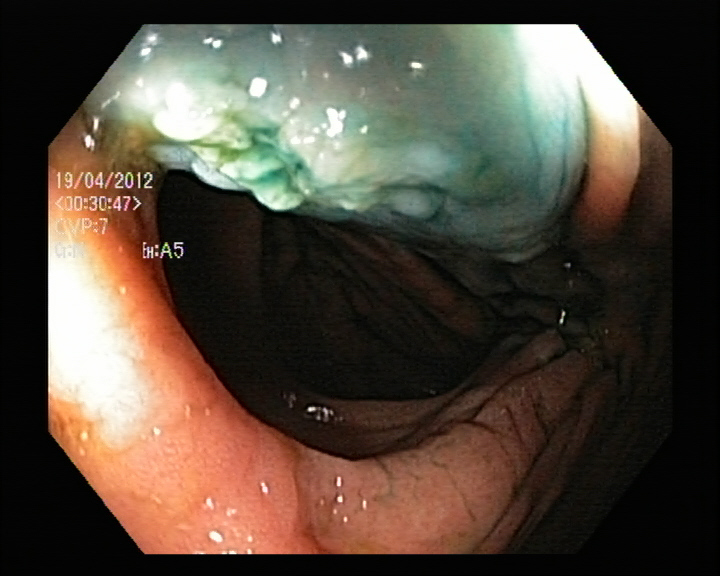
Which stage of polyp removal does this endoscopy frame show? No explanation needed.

dyed resection margin (post-polypectomy)